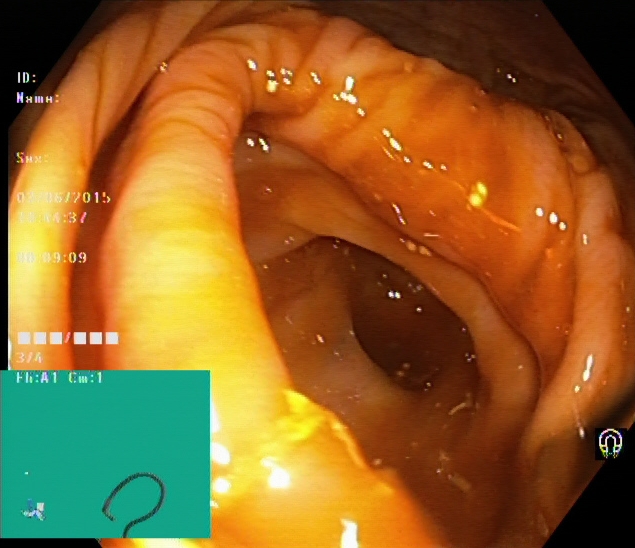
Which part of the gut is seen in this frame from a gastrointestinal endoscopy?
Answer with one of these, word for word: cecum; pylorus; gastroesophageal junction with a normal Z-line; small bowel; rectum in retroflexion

cecum